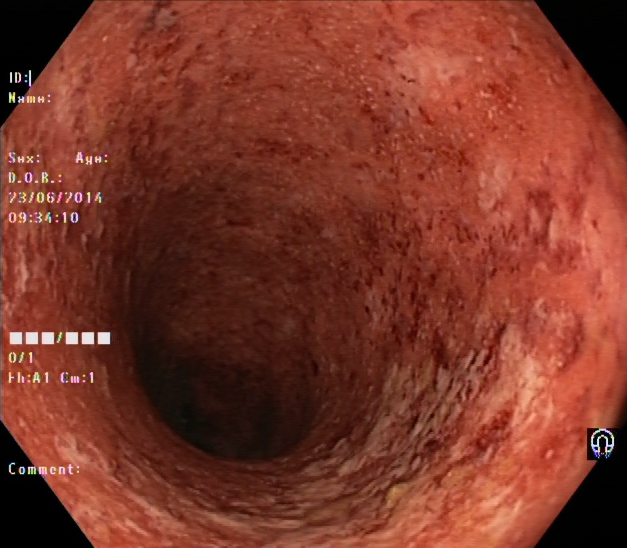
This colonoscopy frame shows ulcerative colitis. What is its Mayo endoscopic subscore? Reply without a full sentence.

ulcerative colitis, Mayo endoscopic subscore 3